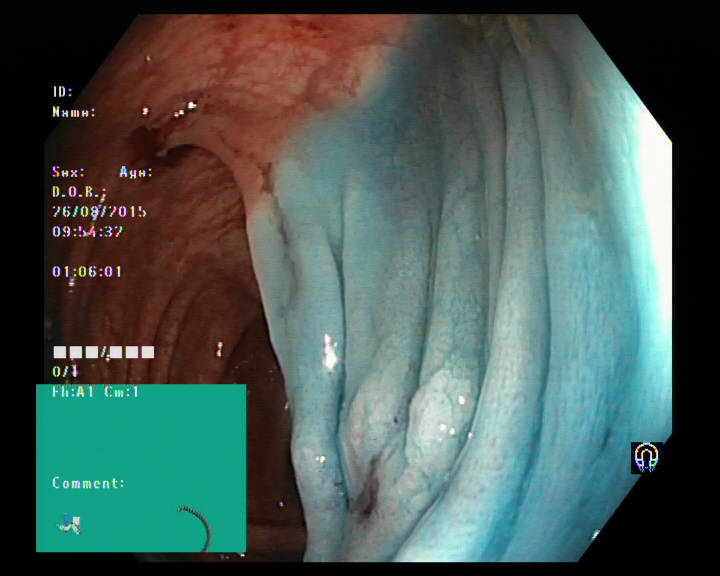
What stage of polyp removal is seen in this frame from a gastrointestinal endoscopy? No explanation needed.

dyed and lifted polyp (pre-resection)